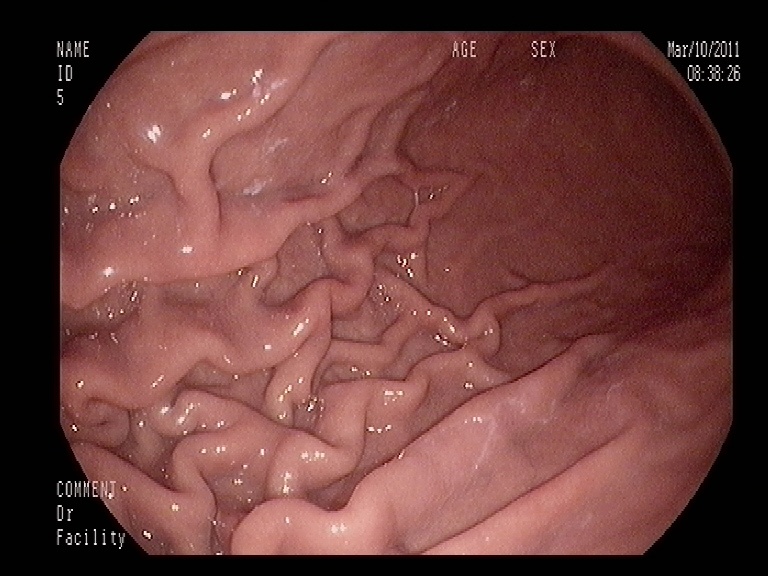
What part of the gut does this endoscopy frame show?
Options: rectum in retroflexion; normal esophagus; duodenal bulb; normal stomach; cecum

normal stomach